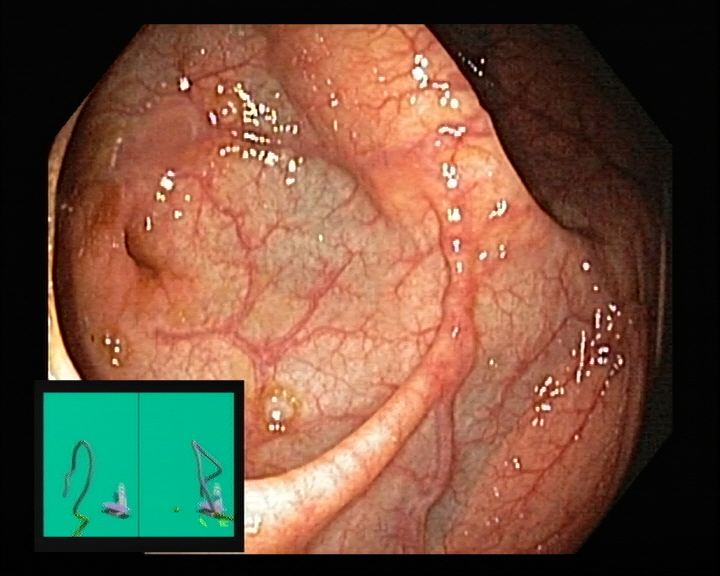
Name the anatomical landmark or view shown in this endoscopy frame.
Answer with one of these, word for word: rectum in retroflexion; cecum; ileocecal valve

cecum